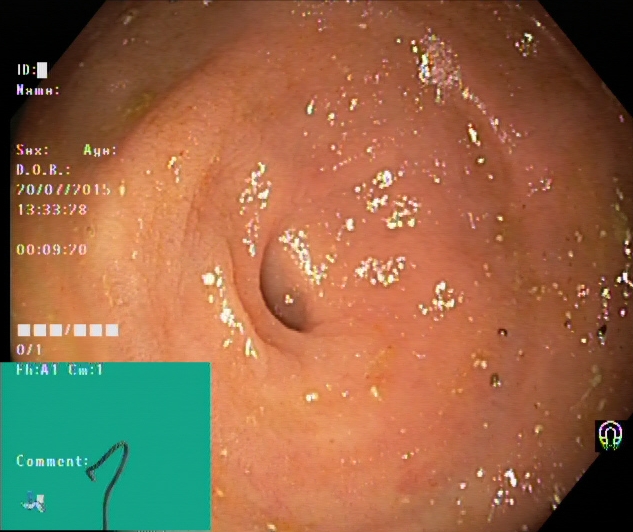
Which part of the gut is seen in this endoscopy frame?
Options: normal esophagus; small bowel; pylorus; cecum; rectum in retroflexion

cecum